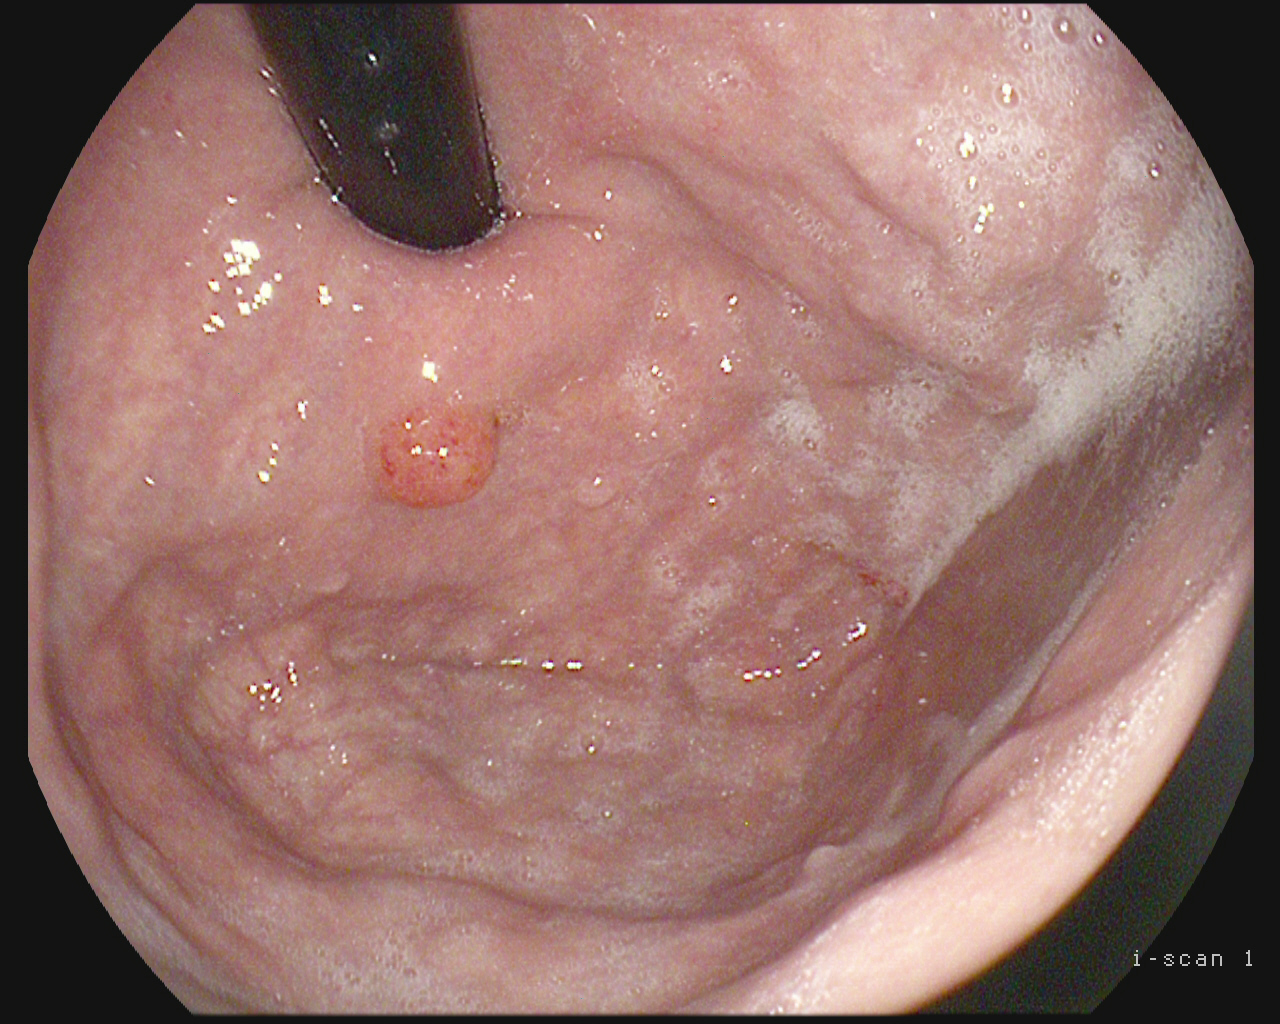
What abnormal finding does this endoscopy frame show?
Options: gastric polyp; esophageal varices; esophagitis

gastric polyp